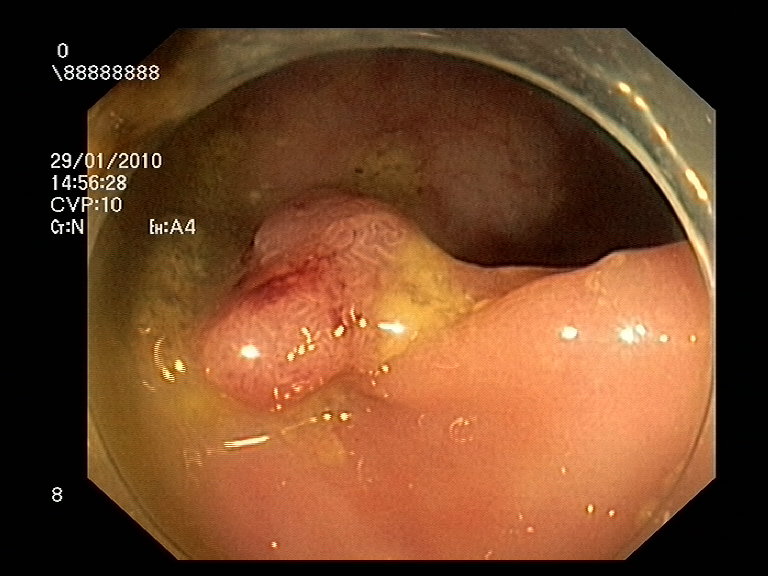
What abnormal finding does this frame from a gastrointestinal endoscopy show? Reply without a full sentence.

colon polyp